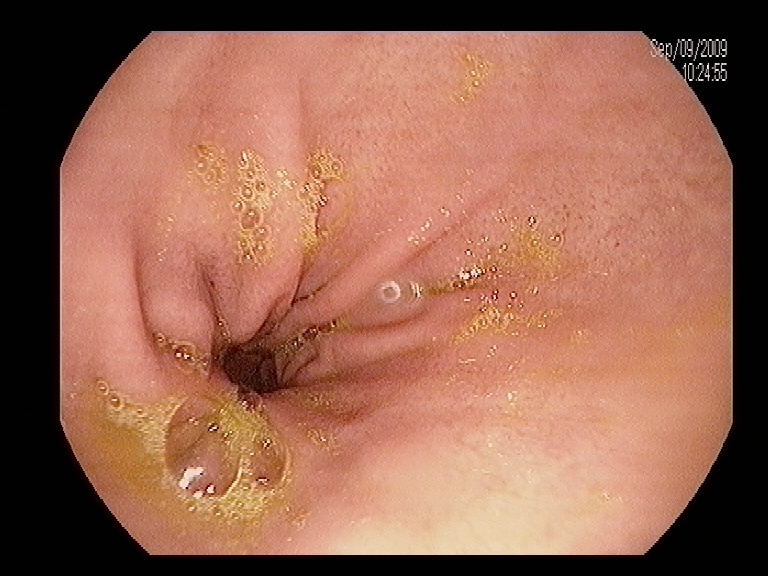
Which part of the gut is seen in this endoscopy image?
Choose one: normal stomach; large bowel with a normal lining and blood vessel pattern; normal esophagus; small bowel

normal stomach